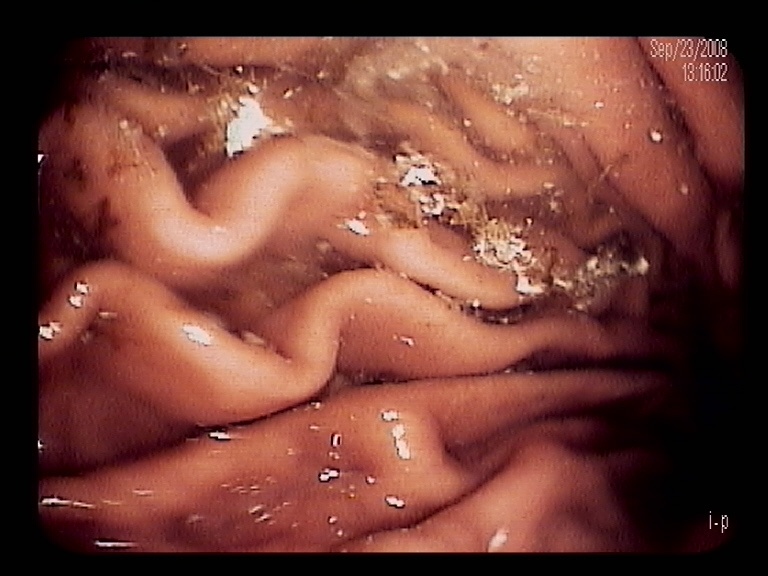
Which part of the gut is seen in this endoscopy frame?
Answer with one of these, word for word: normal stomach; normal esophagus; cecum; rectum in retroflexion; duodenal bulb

normal stomach